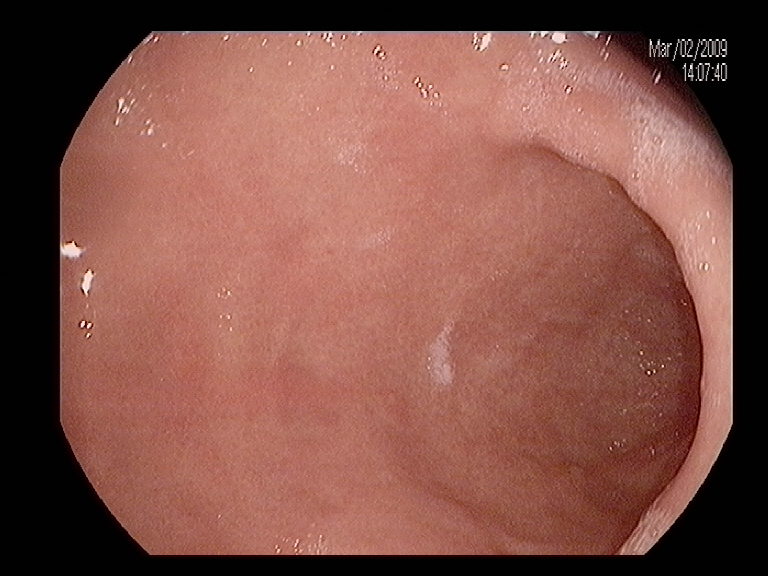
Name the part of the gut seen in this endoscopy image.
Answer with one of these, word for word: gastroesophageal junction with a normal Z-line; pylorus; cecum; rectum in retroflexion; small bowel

small bowel